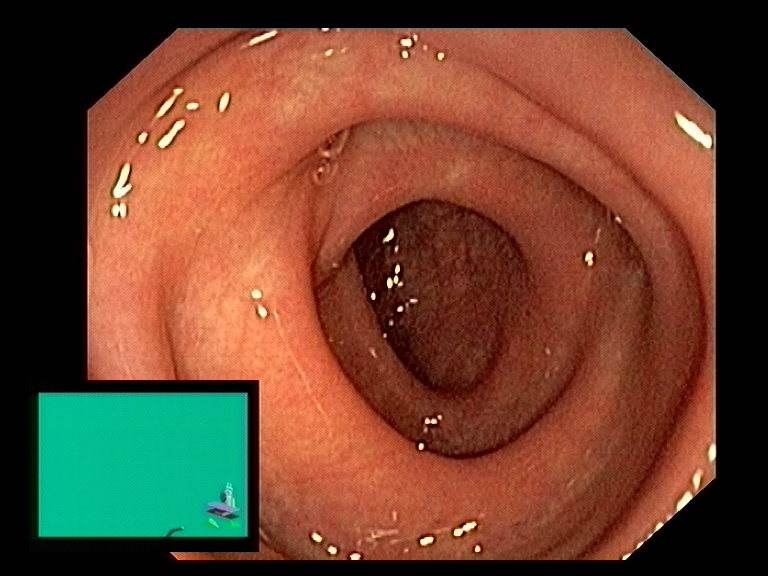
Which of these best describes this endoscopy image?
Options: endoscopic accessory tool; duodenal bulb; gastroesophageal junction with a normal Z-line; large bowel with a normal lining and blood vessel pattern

large bowel with a normal lining and blood vessel pattern